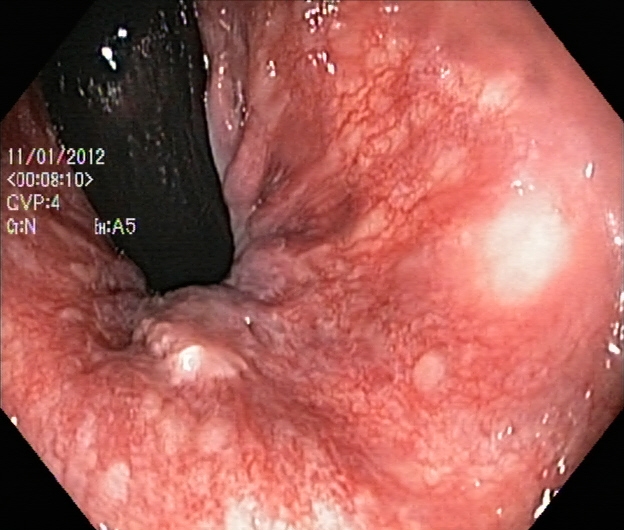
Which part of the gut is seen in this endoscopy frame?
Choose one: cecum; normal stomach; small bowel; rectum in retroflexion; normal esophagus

rectum in retroflexion